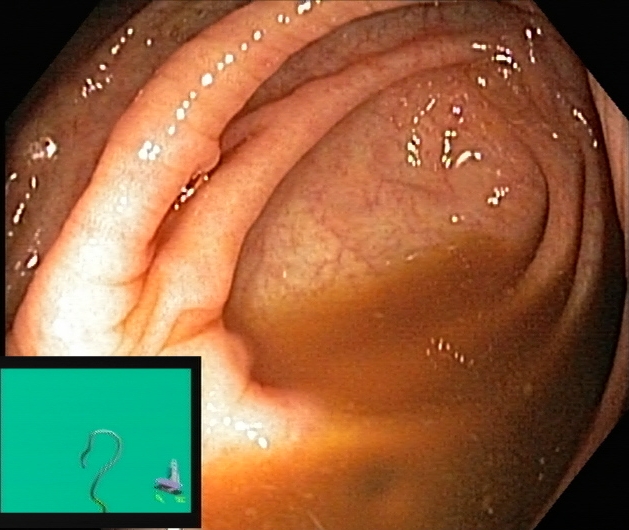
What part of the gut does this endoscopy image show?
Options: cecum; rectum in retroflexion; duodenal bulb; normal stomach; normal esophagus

cecum